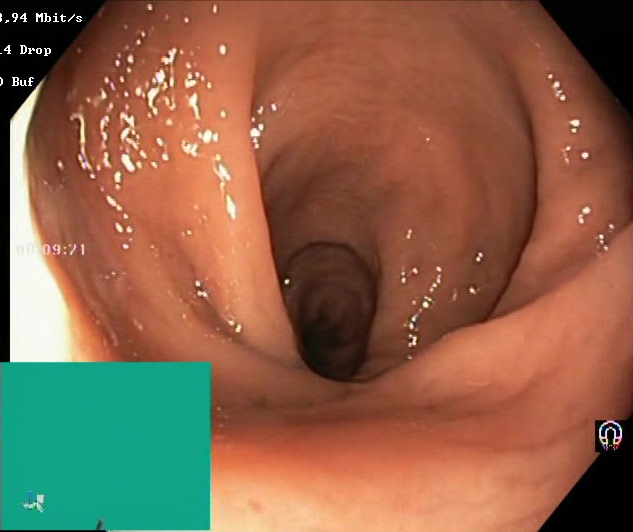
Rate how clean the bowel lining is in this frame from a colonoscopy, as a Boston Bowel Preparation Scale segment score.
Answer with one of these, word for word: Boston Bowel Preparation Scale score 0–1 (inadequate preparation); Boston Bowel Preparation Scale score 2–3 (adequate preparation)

Boston Bowel Preparation Scale score 2–3 (adequate preparation)